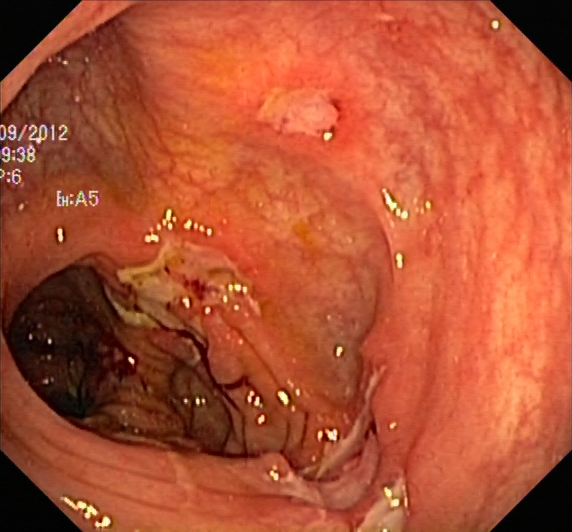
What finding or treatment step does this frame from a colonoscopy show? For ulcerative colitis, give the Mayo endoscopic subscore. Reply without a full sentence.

ulcerative colitis, Mayo endoscopic subscore 1